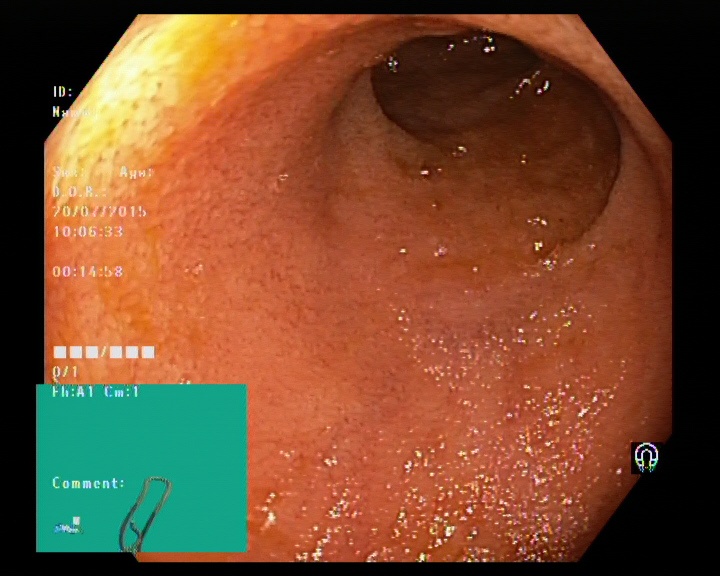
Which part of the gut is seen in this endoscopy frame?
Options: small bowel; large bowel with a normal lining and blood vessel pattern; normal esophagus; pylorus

large bowel with a normal lining and blood vessel pattern